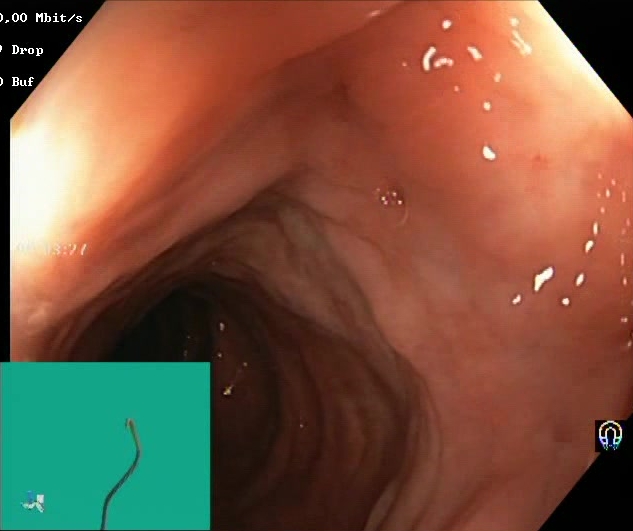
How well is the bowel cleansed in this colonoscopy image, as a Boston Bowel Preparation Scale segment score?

Boston Bowel Preparation Scale score 2–3 (adequate preparation)